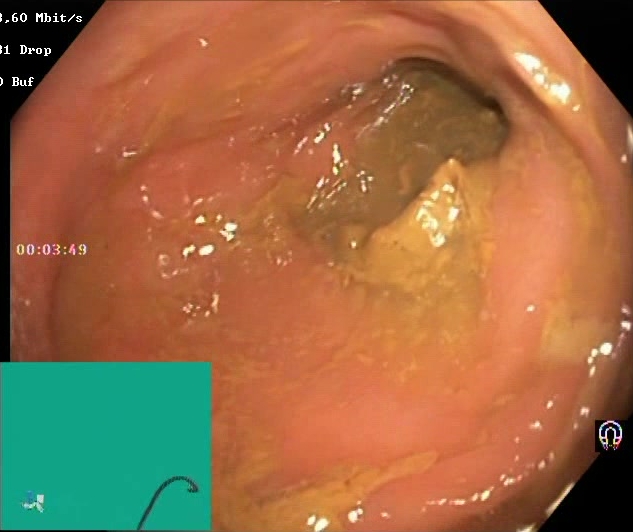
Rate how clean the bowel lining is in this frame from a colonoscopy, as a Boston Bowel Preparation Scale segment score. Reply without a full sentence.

Boston Bowel Preparation Scale score 0–1 (inadequate preparation)